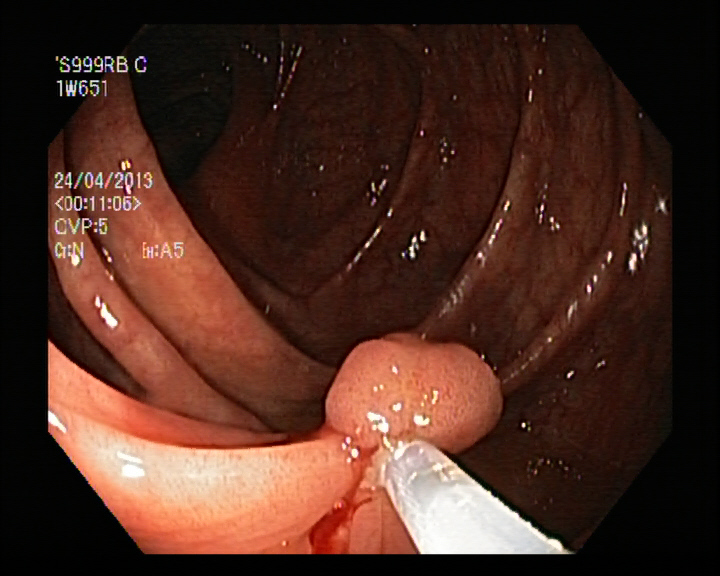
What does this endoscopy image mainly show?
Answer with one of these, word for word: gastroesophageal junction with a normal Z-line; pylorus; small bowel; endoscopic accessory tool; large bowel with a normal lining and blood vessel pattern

endoscopic accessory tool